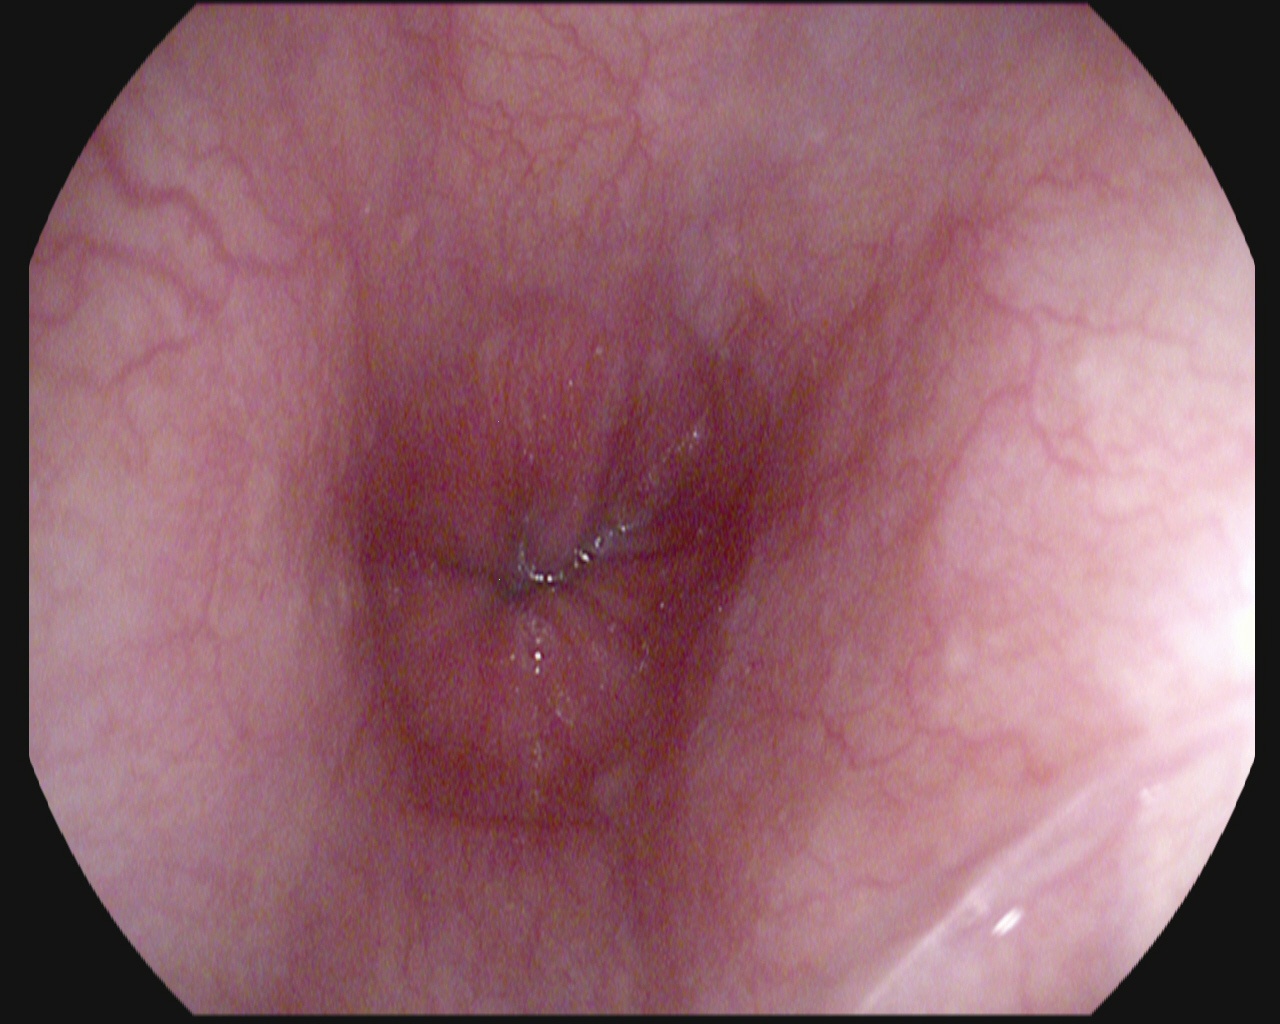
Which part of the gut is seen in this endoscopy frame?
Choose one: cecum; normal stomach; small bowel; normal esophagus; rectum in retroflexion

normal esophagus